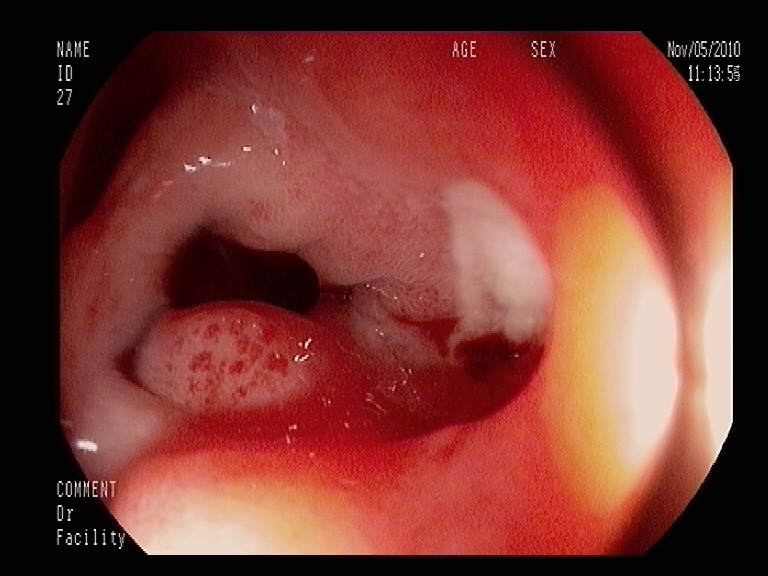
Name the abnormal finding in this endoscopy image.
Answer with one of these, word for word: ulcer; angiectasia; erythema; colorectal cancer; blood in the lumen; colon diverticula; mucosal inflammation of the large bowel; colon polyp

mucosal inflammation of the large bowel